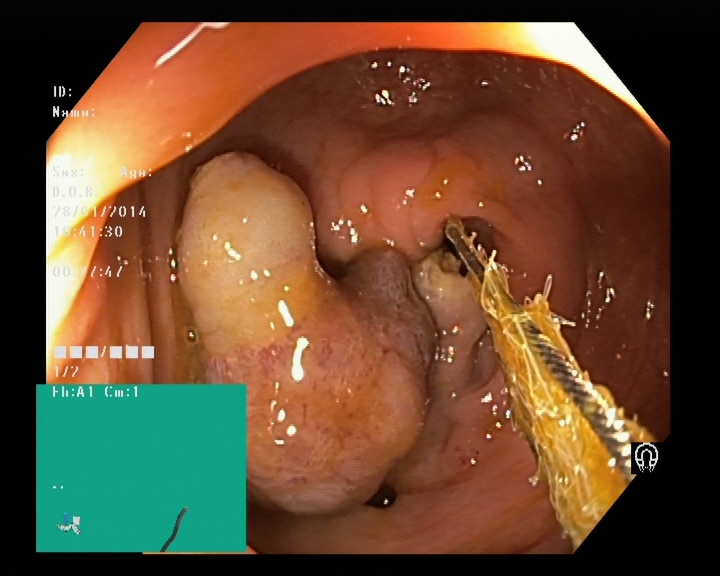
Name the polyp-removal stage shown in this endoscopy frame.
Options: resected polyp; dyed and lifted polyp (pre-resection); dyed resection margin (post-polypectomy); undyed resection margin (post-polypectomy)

resected polyp